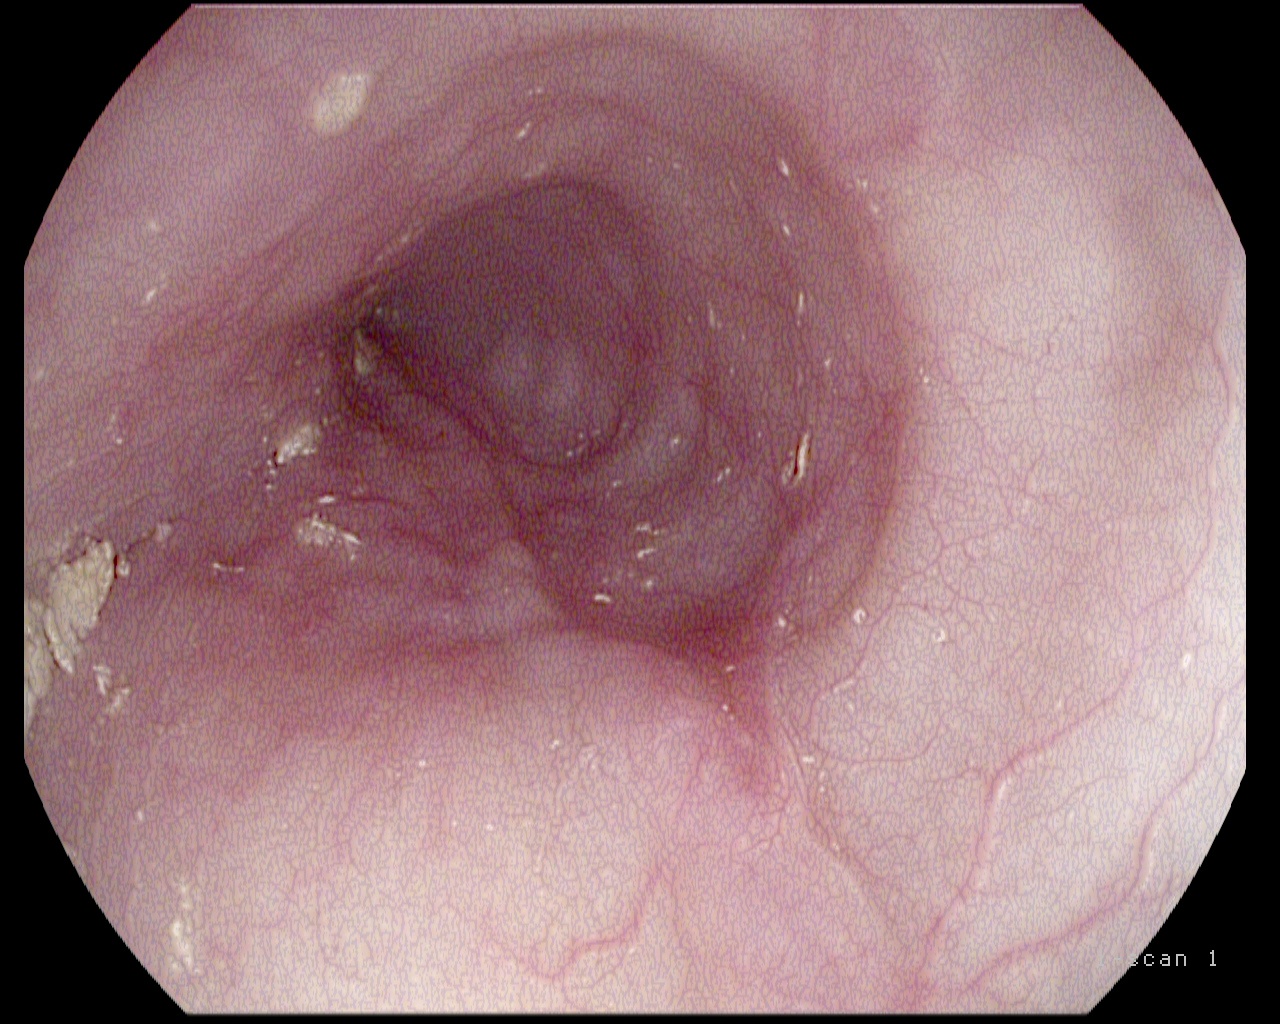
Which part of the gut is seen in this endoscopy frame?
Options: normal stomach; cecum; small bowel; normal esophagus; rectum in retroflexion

normal esophagus